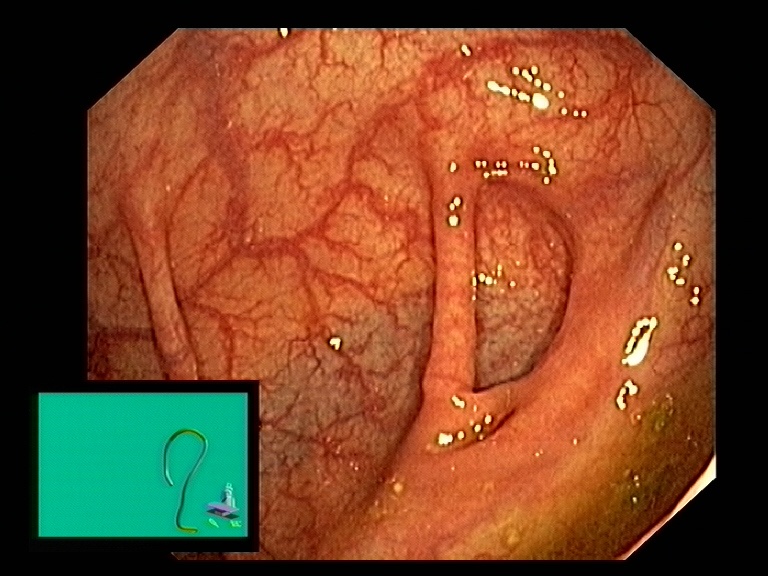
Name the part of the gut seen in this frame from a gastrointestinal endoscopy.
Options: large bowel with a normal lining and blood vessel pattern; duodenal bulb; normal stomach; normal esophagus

large bowel with a normal lining and blood vessel pattern